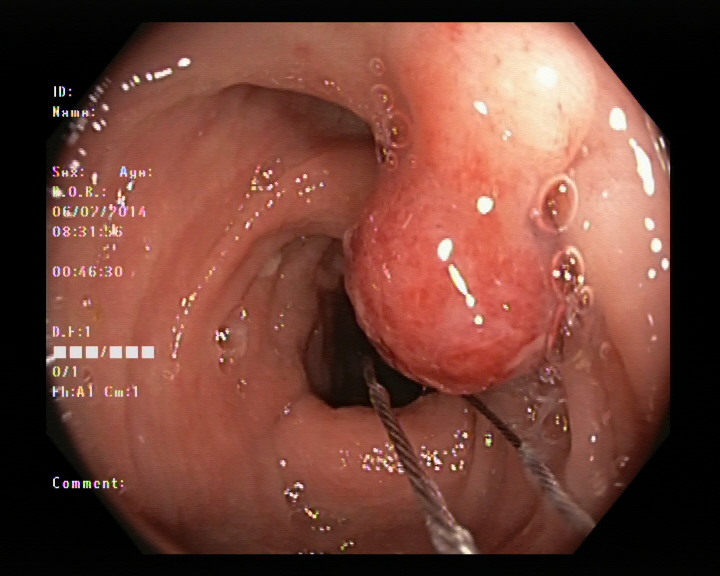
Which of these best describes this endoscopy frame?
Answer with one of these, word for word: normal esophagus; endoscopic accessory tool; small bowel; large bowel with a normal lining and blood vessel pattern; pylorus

endoscopic accessory tool